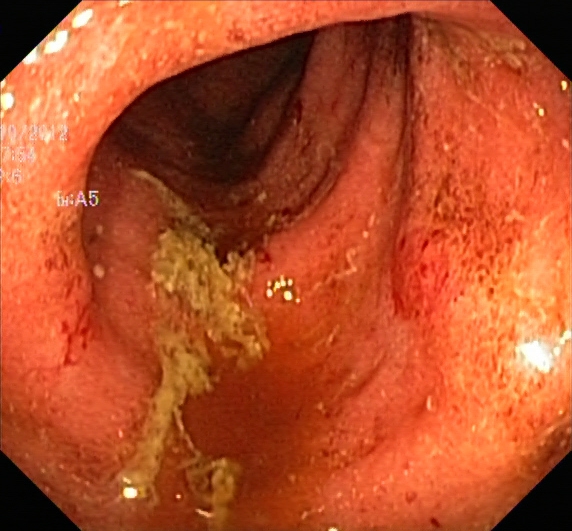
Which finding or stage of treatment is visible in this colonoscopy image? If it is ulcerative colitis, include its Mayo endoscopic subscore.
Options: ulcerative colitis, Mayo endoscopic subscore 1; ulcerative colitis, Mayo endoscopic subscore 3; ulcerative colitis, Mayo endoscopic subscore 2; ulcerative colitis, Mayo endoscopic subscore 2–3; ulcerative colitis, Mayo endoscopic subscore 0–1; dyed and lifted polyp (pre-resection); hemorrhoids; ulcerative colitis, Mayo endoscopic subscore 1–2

ulcerative colitis, Mayo endoscopic subscore 2